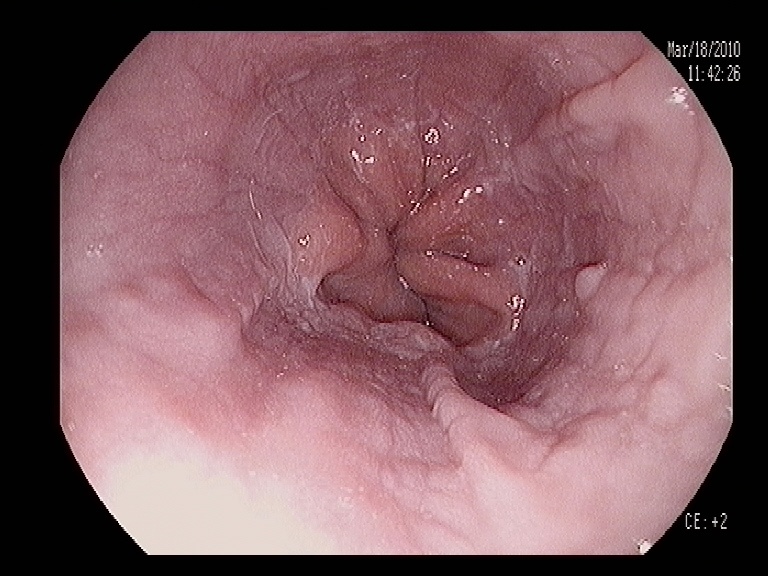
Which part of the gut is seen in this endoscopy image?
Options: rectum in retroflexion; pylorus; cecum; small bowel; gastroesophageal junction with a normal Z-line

gastroesophageal junction with a normal Z-line